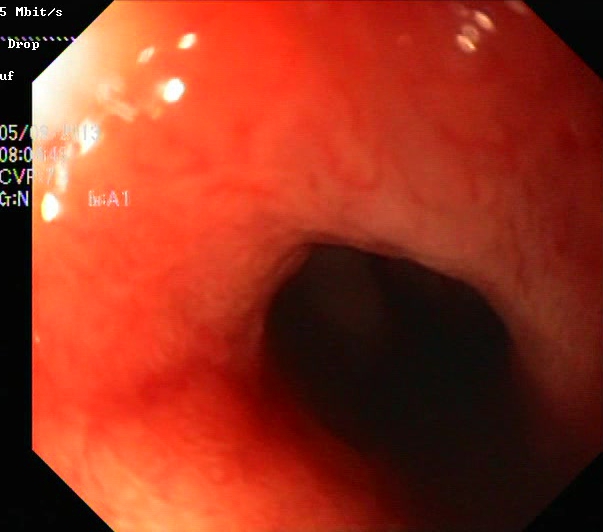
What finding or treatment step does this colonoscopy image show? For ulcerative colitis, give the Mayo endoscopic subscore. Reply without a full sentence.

ulcerative colitis, Mayo endoscopic subscore 2